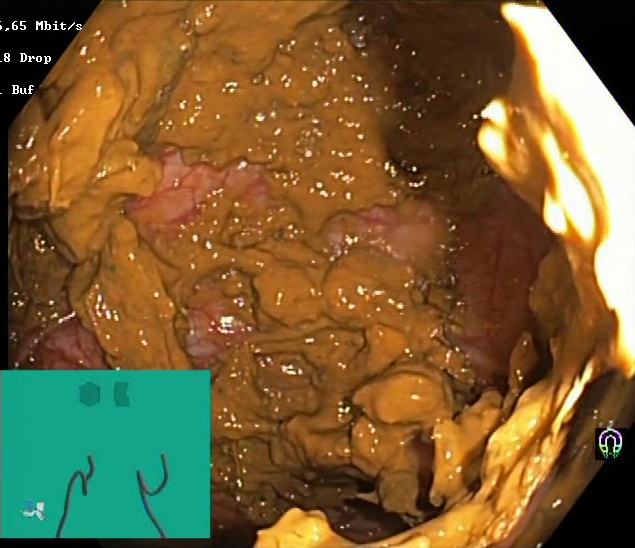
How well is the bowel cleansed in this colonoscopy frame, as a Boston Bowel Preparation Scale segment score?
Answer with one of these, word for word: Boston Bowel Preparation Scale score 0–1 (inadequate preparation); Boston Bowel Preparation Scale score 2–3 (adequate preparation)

Boston Bowel Preparation Scale score 0–1 (inadequate preparation)